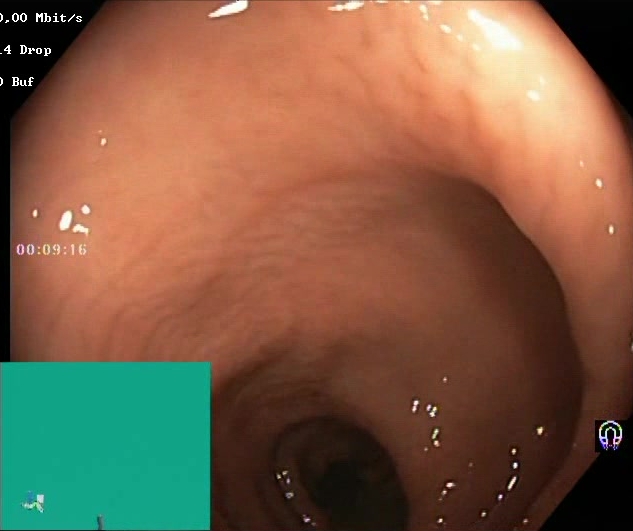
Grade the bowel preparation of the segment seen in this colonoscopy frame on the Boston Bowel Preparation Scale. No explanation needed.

Boston Bowel Preparation Scale score 2–3 (adequate preparation)